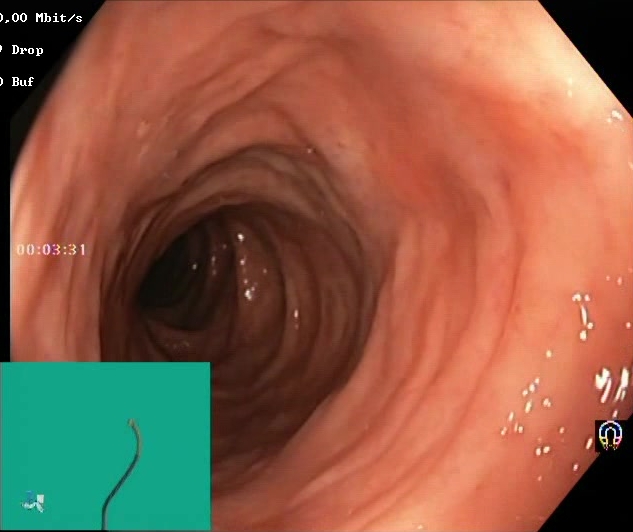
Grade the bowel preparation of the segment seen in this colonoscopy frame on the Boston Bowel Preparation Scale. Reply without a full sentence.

Boston Bowel Preparation Scale score 2–3 (adequate preparation)